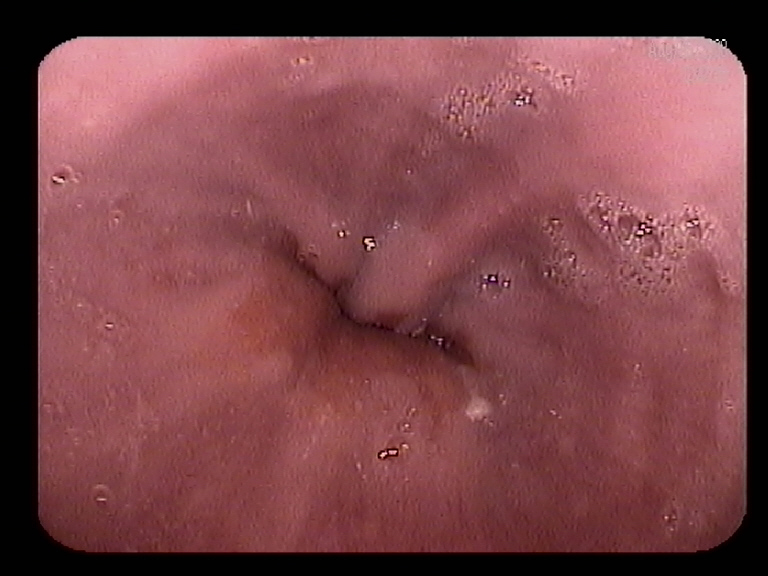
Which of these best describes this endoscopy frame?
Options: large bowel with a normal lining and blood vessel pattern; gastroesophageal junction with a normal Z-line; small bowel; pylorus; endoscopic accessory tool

gastroesophageal junction with a normal Z-line